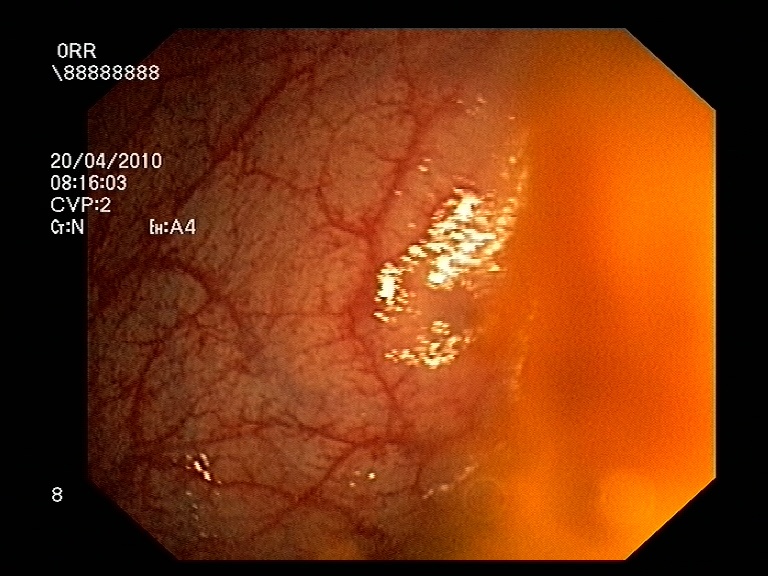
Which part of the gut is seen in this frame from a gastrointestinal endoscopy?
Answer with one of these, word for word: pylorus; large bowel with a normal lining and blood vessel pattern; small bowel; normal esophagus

large bowel with a normal lining and blood vessel pattern